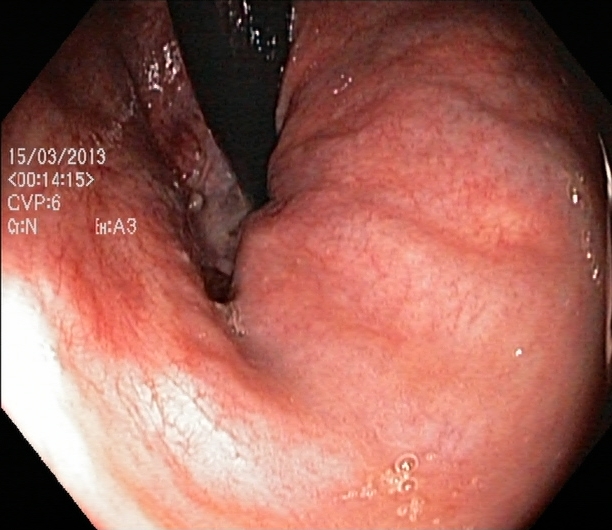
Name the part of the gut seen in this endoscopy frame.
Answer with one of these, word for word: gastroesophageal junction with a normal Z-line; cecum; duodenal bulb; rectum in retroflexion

rectum in retroflexion